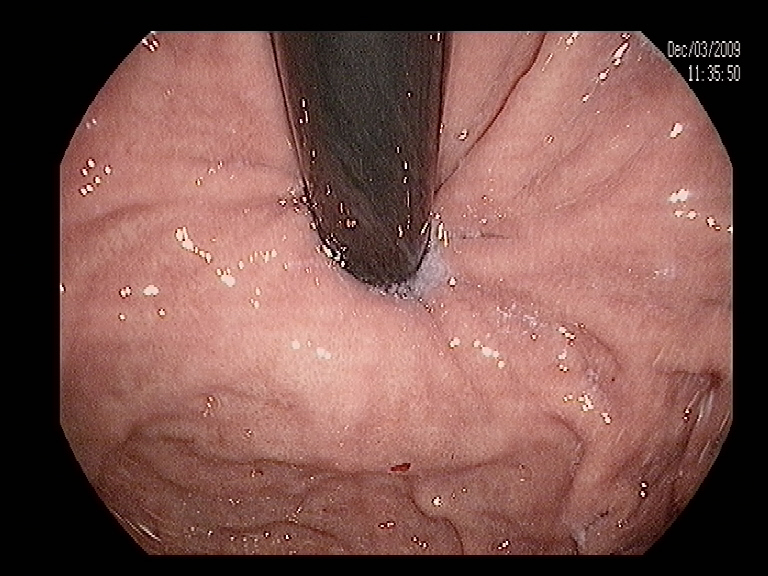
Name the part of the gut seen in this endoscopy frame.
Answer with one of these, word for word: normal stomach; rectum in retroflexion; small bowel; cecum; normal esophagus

normal stomach